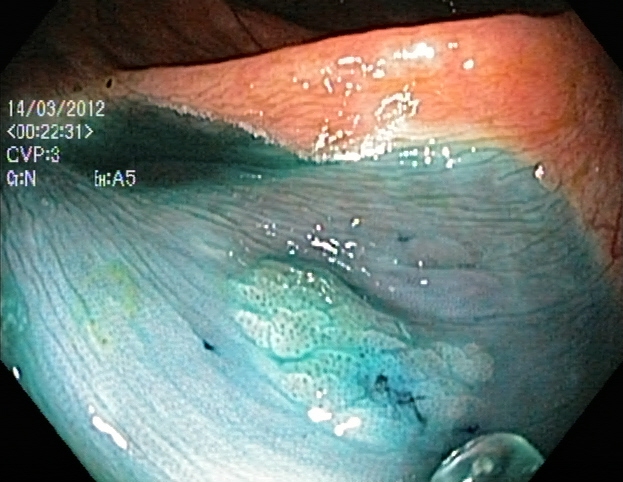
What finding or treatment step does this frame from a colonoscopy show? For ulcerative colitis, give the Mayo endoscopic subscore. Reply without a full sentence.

dyed and lifted polyp (pre-resection)